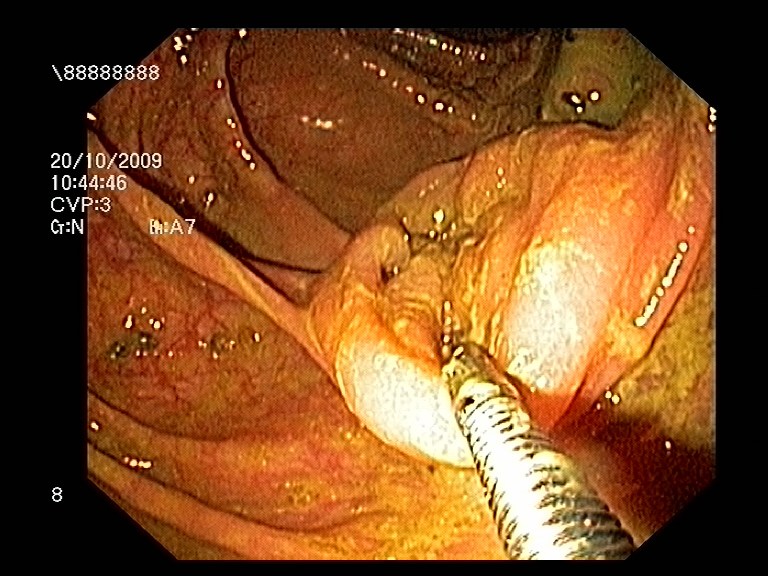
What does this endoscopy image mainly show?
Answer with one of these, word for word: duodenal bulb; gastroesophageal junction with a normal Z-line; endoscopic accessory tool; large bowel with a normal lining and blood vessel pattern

endoscopic accessory tool